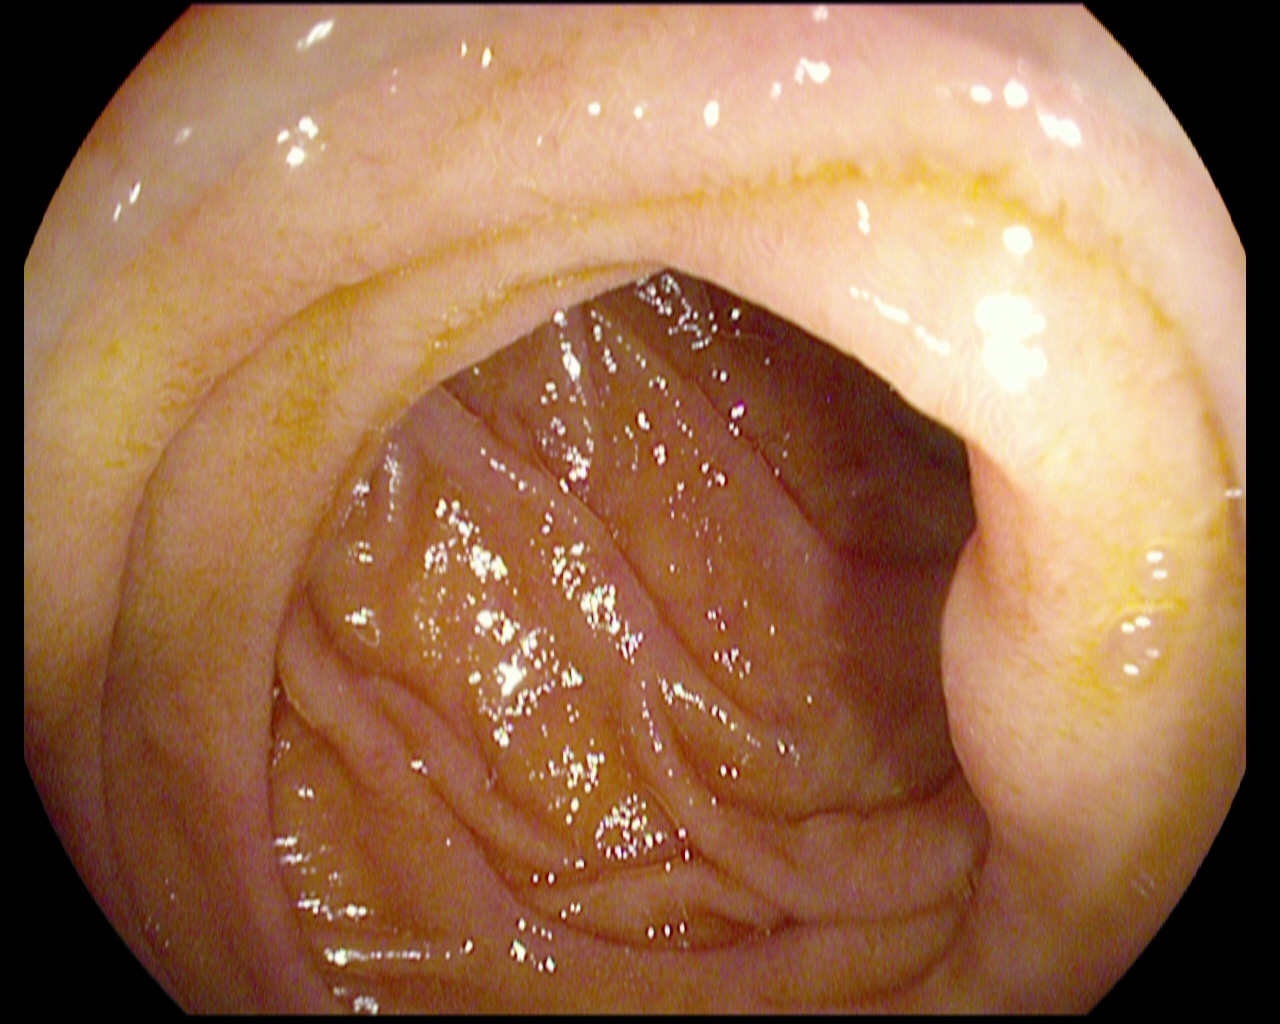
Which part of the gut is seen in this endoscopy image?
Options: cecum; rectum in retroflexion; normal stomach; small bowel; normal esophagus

small bowel